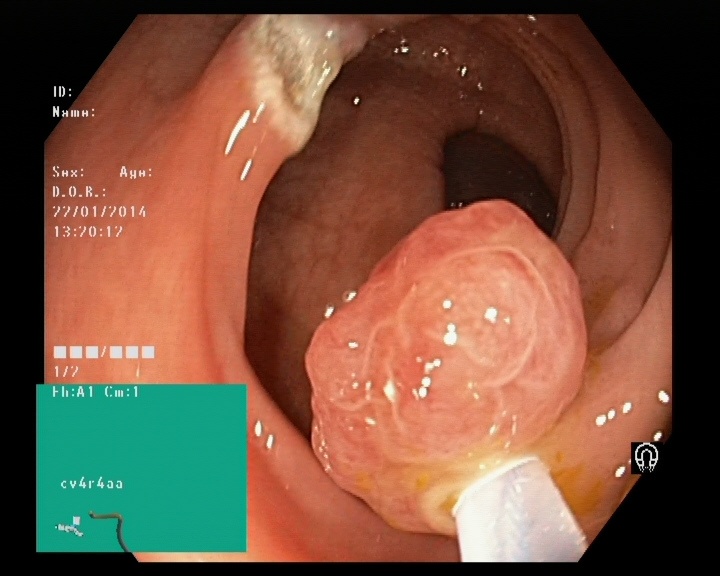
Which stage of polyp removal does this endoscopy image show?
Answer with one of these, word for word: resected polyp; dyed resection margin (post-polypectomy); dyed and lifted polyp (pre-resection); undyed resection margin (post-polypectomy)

resected polyp